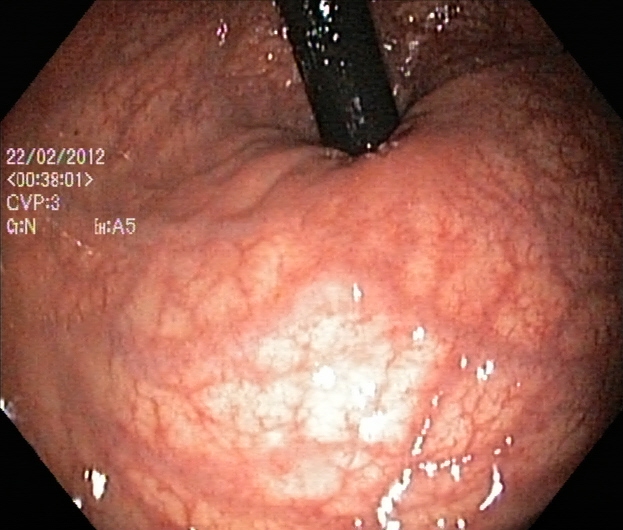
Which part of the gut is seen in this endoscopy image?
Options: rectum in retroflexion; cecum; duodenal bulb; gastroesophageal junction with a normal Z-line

rectum in retroflexion